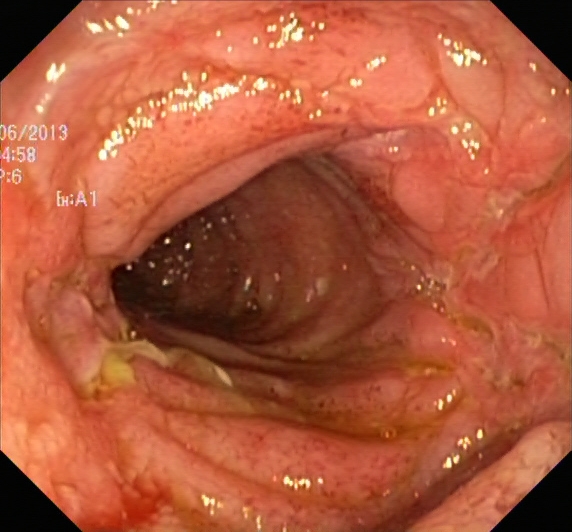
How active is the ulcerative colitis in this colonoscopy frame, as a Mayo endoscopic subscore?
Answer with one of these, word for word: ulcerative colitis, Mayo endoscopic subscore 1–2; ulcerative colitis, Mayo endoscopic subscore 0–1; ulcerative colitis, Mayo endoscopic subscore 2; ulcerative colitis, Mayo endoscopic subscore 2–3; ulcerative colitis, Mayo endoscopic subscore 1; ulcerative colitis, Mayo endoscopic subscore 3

ulcerative colitis, Mayo endoscopic subscore 1